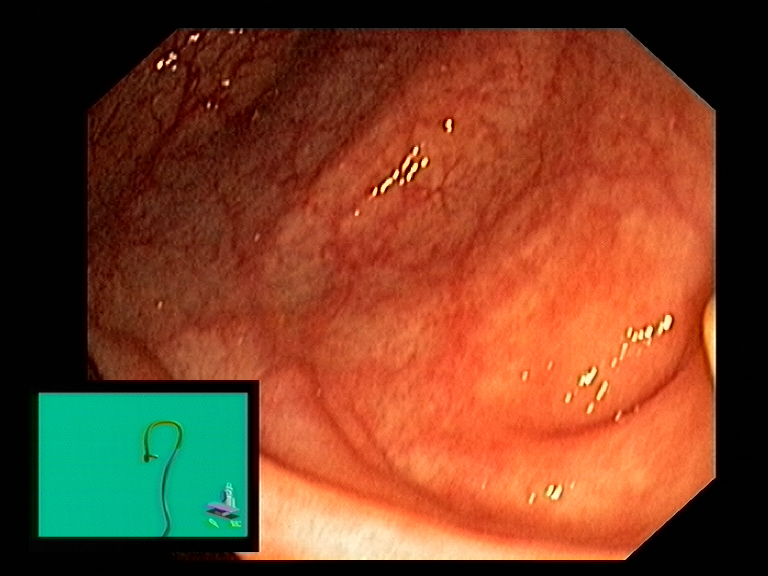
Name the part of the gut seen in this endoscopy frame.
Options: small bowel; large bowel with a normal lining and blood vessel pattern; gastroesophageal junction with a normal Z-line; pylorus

large bowel with a normal lining and blood vessel pattern